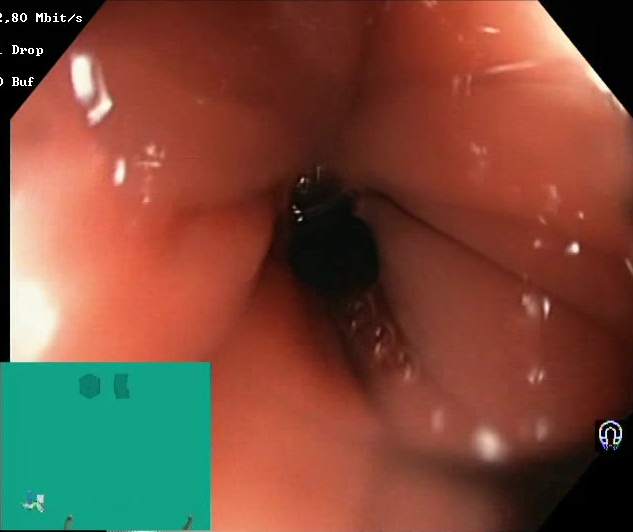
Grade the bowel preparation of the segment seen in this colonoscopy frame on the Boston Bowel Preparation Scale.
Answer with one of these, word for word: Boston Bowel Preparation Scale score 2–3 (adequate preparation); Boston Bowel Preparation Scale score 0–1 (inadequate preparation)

Boston Bowel Preparation Scale score 2–3 (adequate preparation)